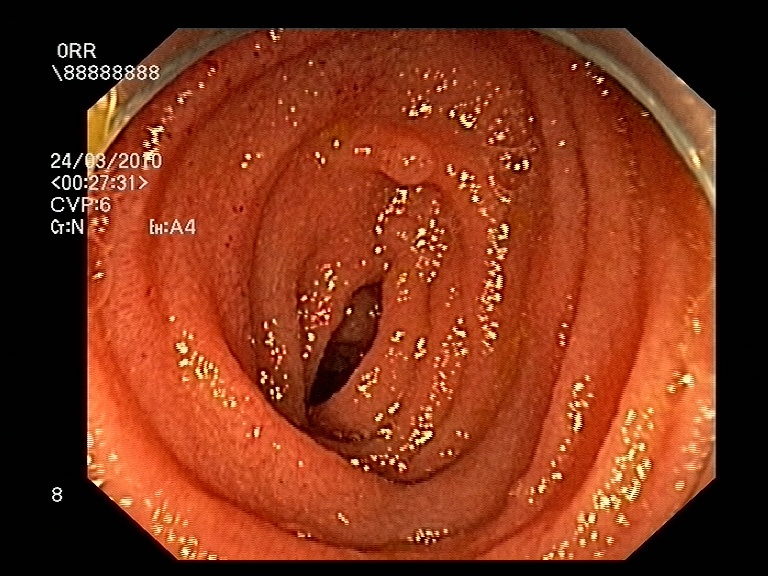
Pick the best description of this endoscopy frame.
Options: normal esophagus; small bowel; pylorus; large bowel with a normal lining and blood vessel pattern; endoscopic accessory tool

small bowel